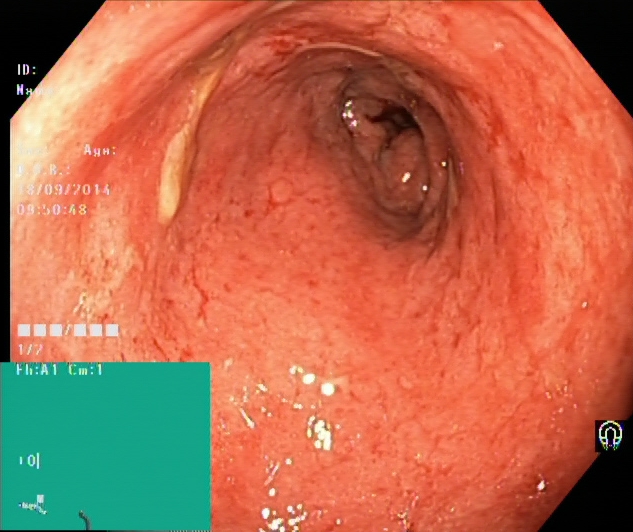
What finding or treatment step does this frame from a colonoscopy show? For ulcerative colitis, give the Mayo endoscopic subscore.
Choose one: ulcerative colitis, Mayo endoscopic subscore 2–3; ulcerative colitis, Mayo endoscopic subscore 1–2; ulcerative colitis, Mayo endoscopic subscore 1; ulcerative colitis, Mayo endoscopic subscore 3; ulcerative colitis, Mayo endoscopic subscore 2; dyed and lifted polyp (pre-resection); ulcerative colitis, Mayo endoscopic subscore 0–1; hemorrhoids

ulcerative colitis, Mayo endoscopic subscore 2